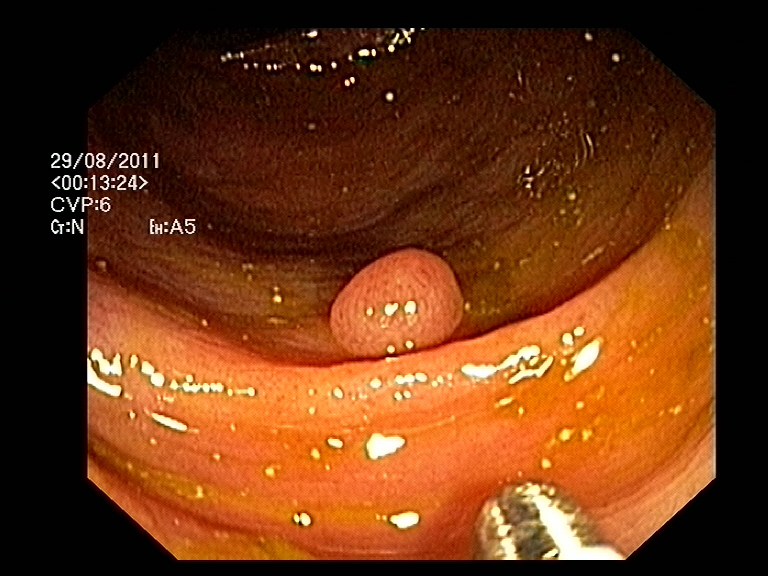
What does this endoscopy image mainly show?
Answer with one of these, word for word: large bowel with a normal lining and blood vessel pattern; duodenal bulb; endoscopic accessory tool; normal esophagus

endoscopic accessory tool